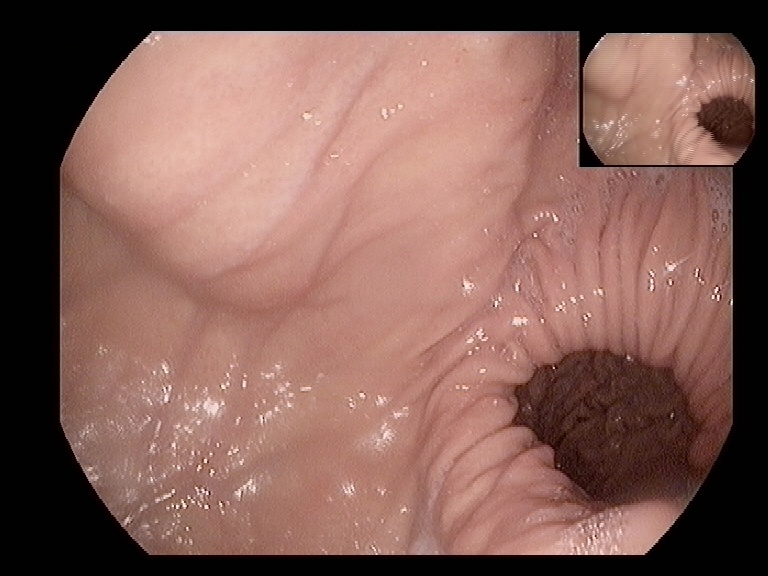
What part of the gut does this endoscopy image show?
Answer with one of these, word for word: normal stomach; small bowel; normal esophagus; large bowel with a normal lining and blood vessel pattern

normal stomach